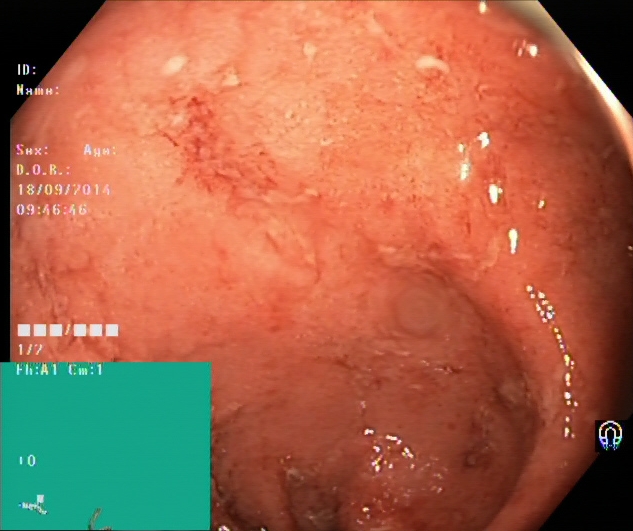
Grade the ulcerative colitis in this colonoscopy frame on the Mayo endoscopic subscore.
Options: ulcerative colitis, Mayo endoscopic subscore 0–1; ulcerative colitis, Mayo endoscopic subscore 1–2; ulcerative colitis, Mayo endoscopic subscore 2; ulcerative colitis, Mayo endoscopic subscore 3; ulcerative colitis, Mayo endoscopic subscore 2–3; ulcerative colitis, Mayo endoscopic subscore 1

ulcerative colitis, Mayo endoscopic subscore 2